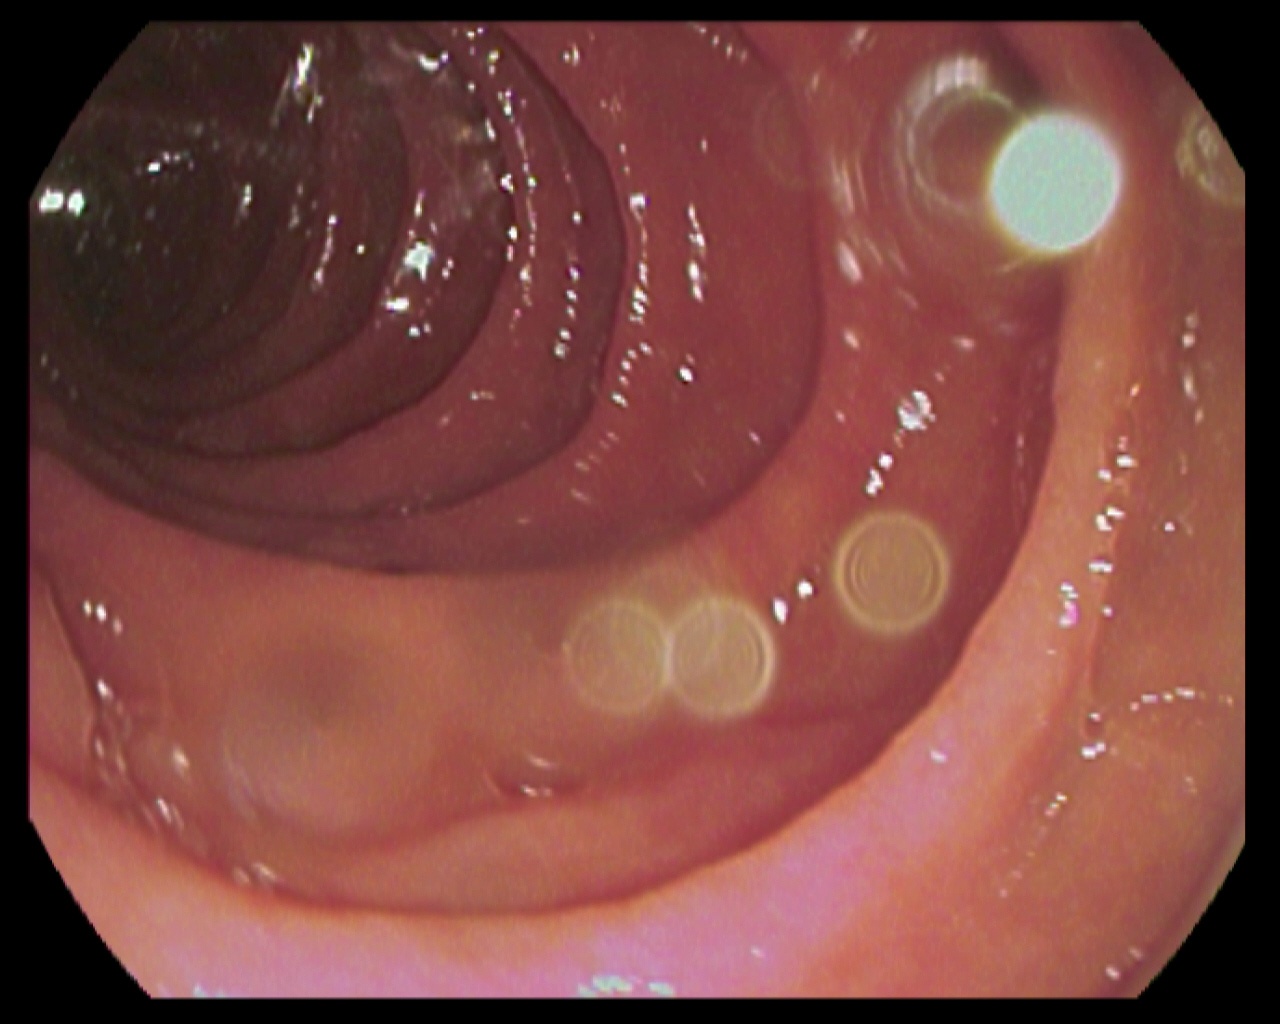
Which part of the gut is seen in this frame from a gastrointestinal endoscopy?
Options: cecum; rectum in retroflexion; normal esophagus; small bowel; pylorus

small bowel